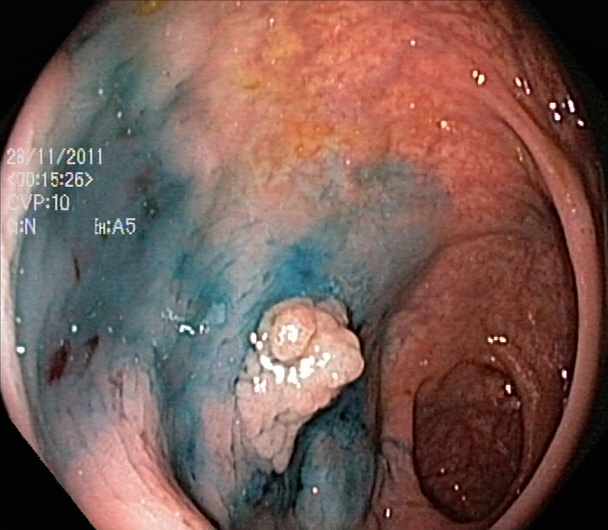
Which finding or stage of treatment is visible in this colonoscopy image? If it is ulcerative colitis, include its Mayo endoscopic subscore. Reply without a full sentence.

dyed and lifted polyp (pre-resection)